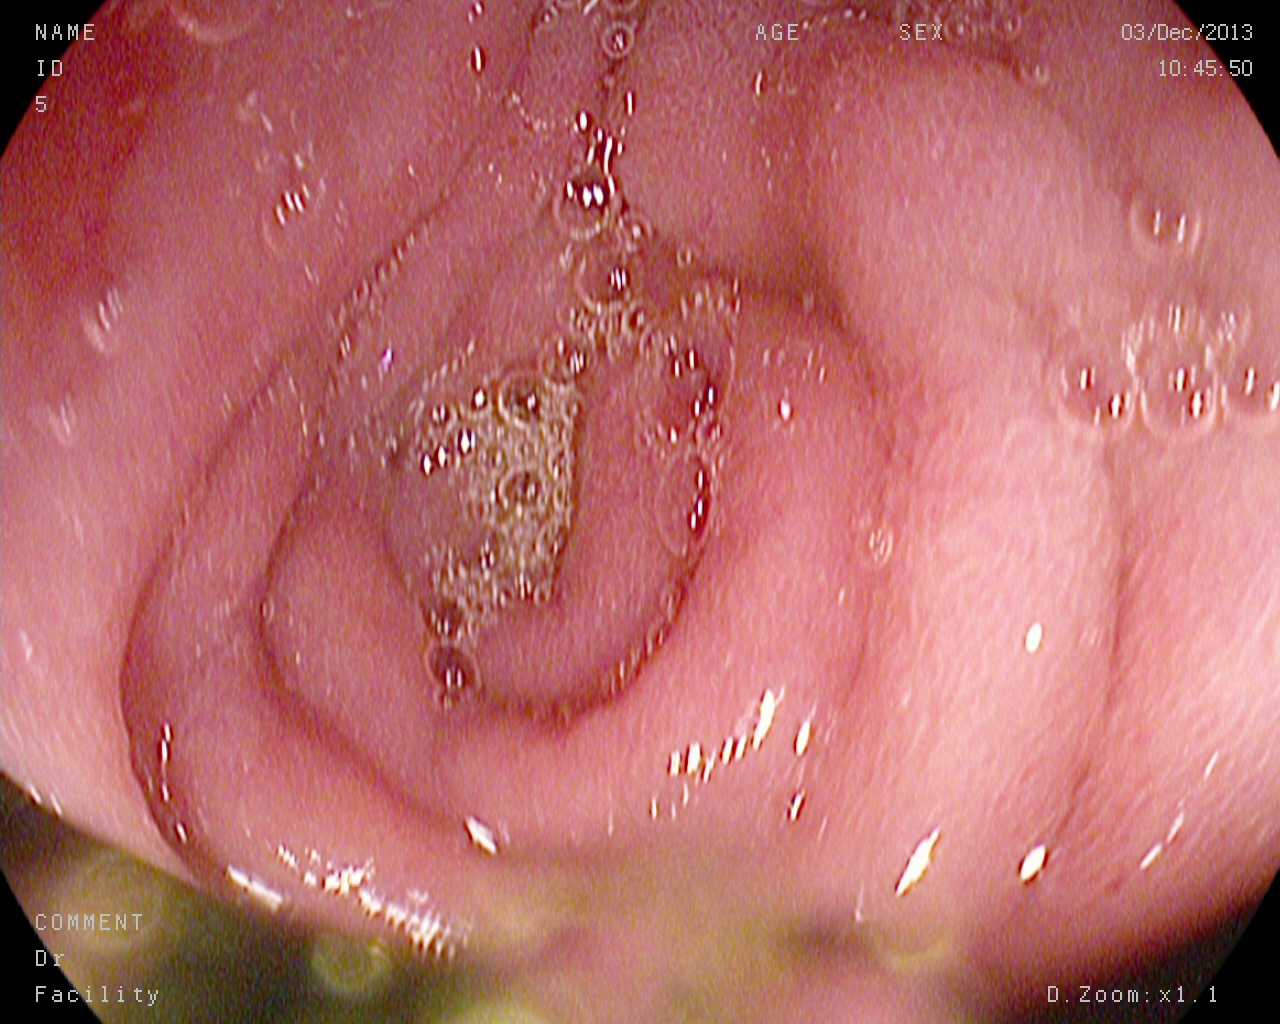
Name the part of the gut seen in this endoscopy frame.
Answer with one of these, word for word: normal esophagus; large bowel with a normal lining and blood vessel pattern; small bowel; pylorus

small bowel